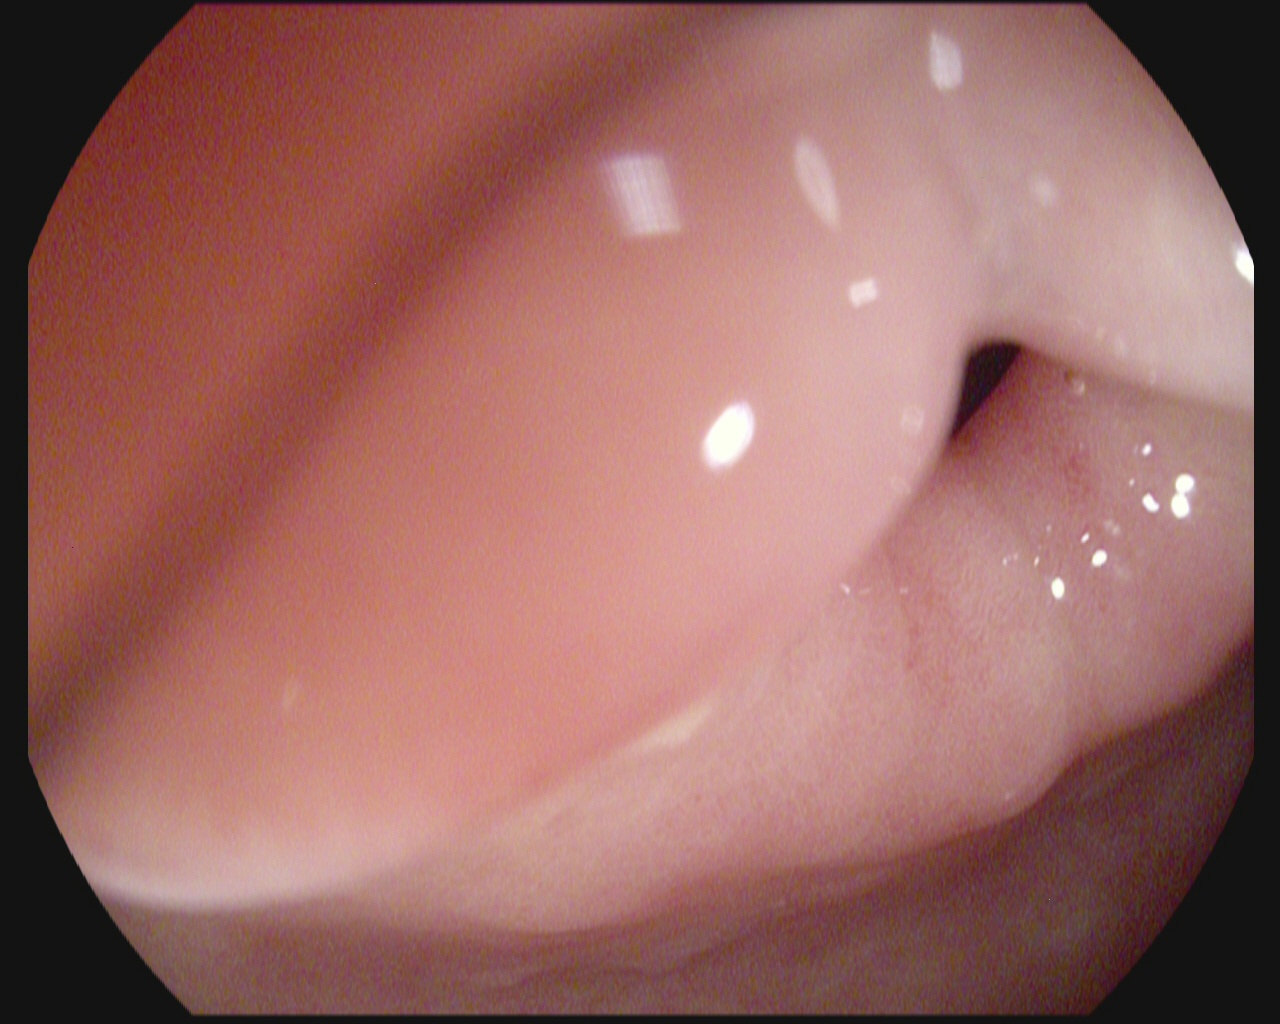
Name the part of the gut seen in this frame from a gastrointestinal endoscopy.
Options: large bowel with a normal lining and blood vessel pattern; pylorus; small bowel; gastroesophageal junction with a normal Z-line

pylorus